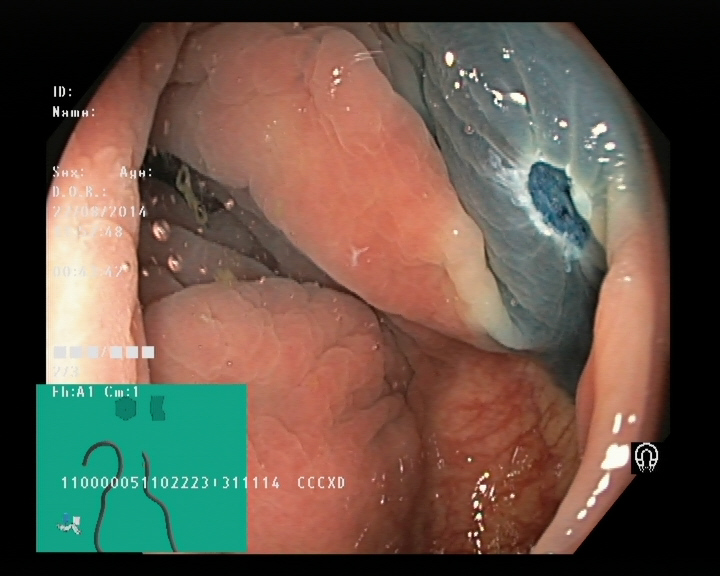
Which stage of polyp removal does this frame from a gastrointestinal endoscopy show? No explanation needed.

dyed resection margin (post-polypectomy)